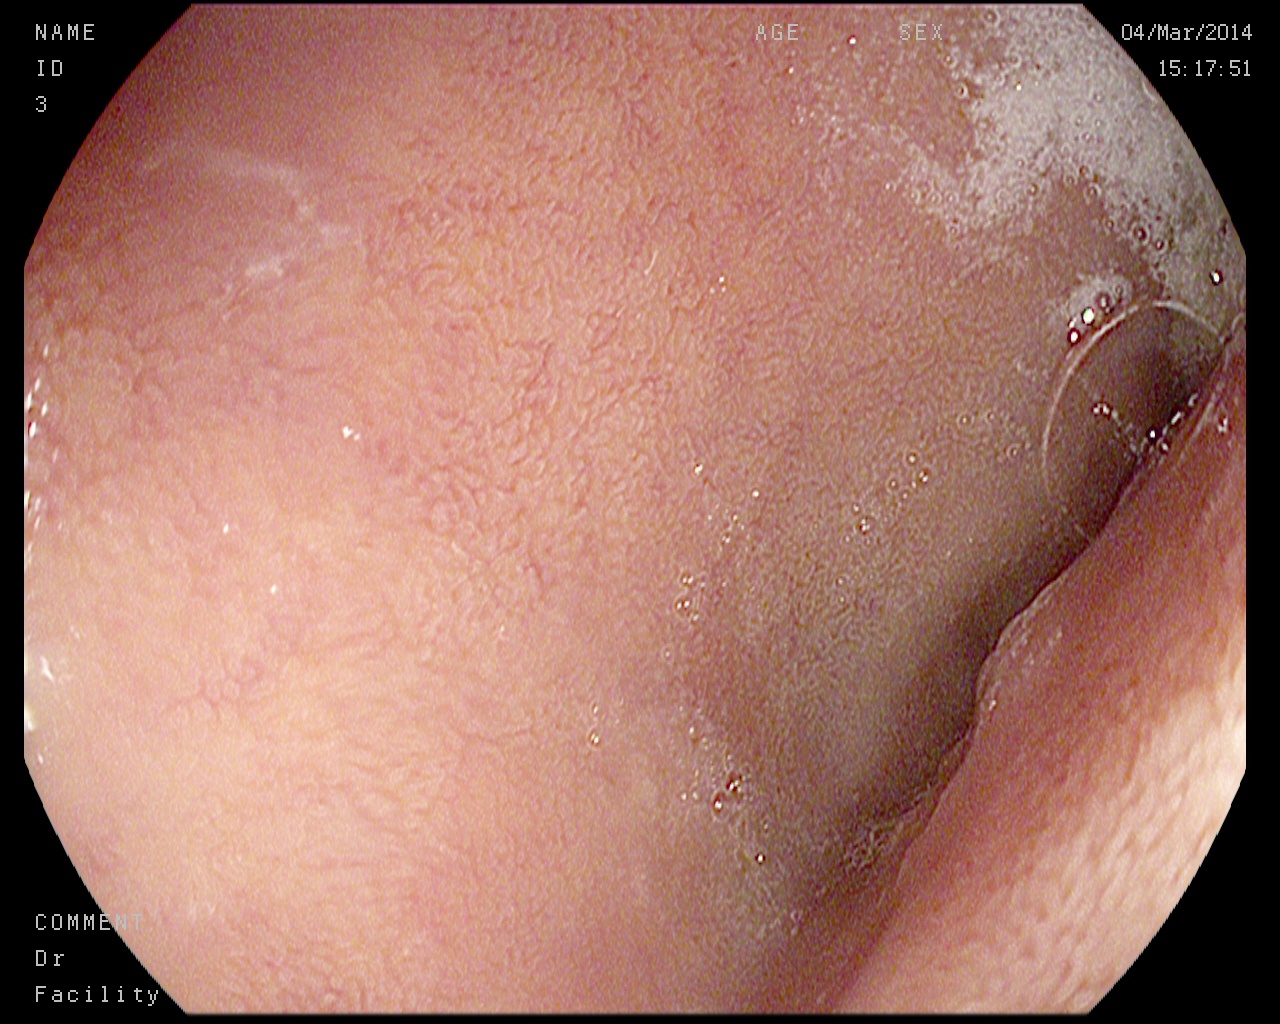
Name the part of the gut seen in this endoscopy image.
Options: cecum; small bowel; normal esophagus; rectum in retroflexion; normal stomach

small bowel